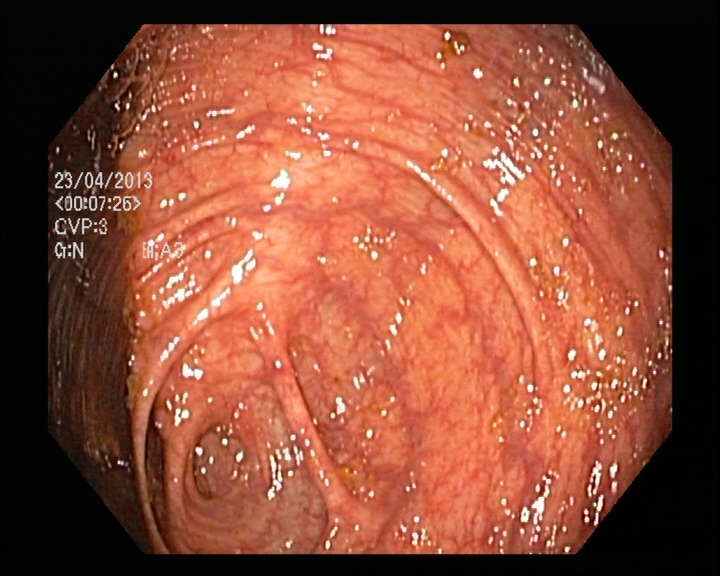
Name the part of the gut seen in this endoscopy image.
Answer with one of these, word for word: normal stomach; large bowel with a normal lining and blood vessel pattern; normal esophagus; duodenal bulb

large bowel with a normal lining and blood vessel pattern